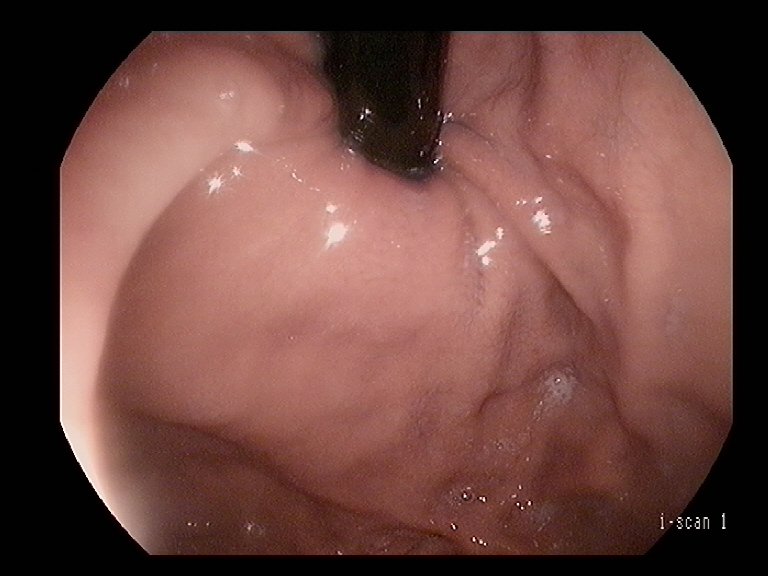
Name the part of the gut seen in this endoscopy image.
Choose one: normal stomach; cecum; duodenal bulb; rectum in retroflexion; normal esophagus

normal stomach